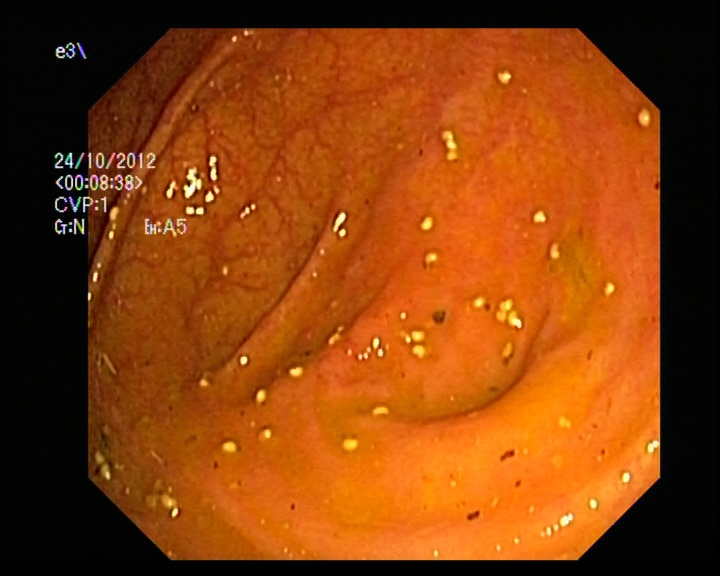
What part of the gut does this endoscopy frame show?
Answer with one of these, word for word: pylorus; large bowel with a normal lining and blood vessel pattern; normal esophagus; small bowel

large bowel with a normal lining and blood vessel pattern